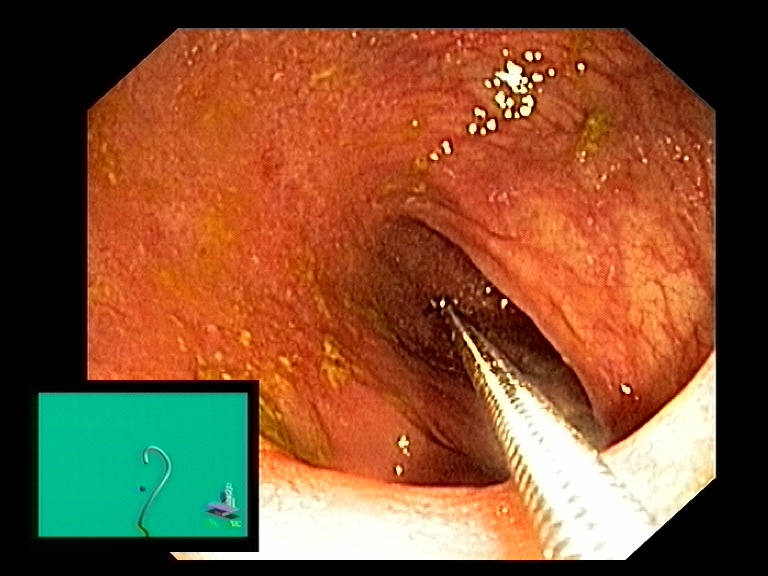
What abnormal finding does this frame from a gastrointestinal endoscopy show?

mucosal inflammation of the large bowel